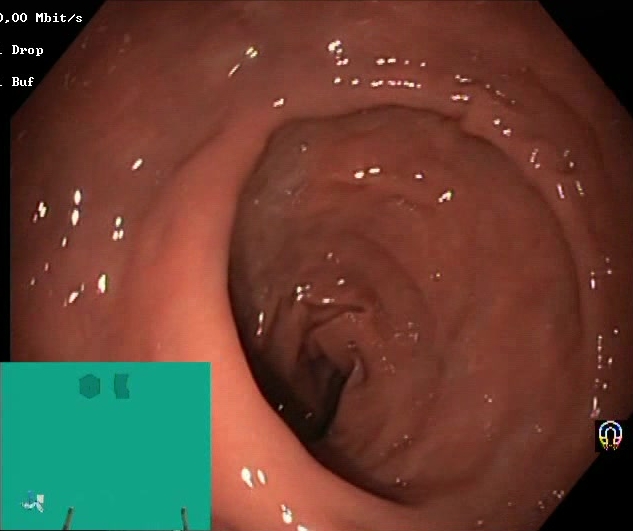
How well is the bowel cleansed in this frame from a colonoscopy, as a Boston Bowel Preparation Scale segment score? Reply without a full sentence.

Boston Bowel Preparation Scale score 2–3 (adequate preparation)